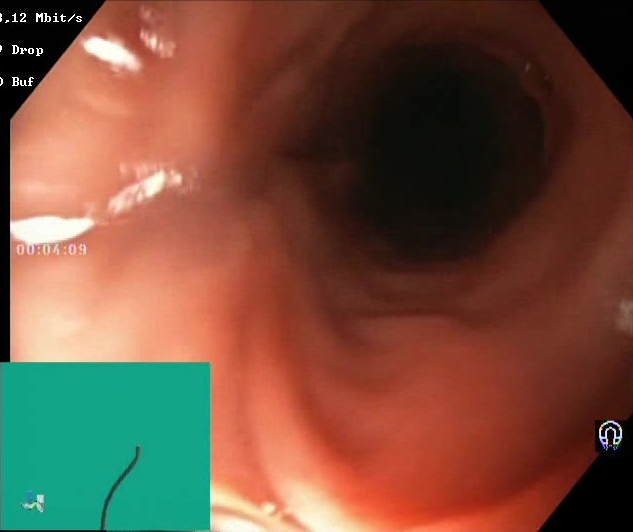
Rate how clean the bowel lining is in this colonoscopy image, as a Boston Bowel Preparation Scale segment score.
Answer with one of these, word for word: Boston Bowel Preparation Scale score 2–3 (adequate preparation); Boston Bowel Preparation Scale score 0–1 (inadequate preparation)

Boston Bowel Preparation Scale score 2–3 (adequate preparation)